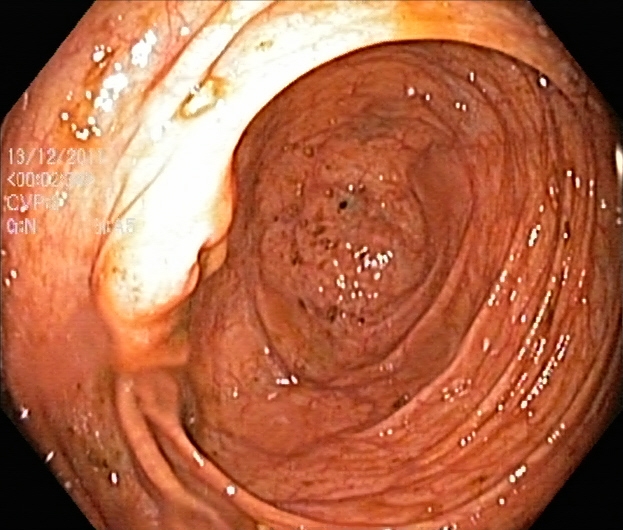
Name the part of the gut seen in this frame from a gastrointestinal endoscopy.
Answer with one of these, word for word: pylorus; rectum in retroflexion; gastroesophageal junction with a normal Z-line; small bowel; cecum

cecum